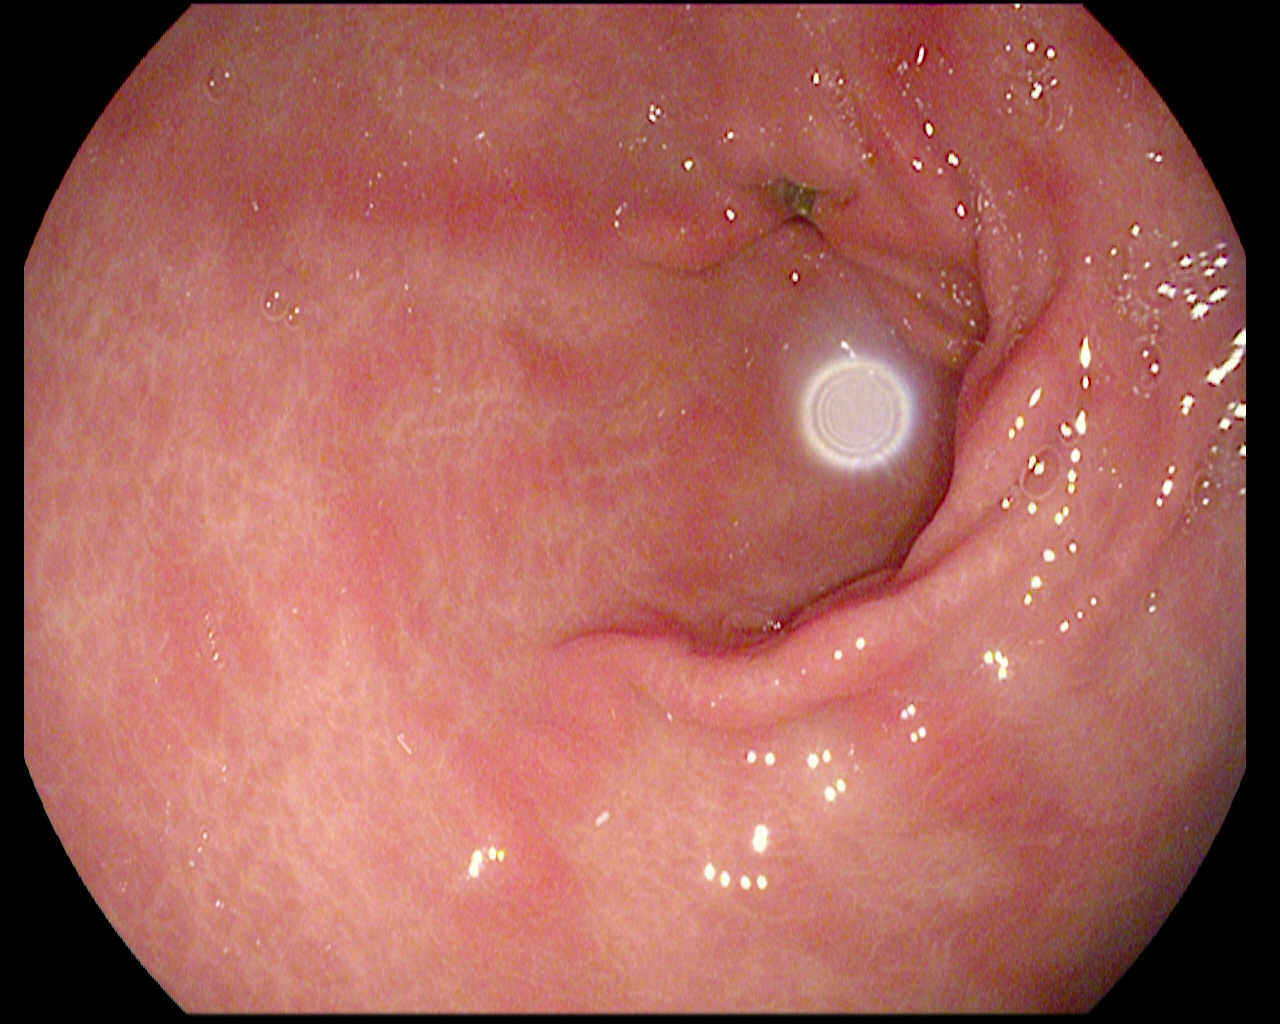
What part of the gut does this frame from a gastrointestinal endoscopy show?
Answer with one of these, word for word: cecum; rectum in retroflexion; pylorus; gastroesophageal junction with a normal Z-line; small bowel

pylorus